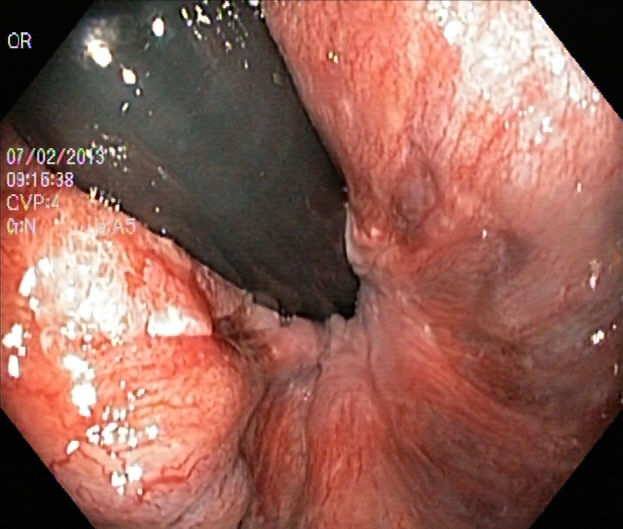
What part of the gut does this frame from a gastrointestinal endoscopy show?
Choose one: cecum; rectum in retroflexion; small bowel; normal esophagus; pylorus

rectum in retroflexion